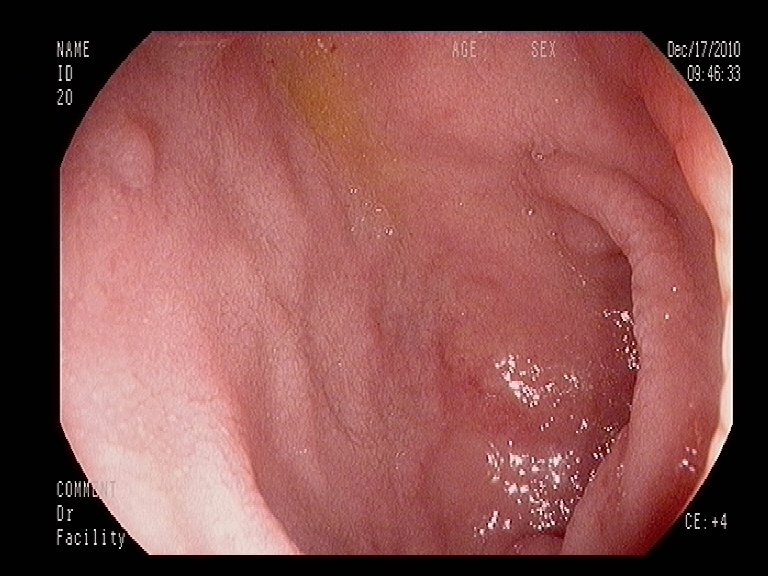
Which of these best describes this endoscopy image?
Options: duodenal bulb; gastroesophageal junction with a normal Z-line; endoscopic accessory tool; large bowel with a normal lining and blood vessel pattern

duodenal bulb